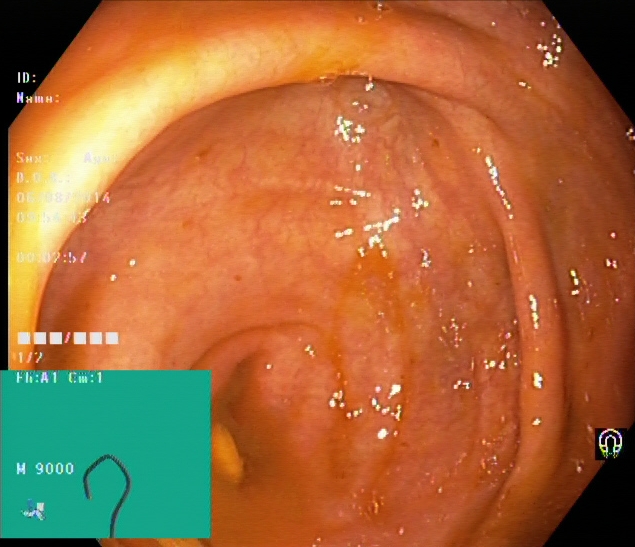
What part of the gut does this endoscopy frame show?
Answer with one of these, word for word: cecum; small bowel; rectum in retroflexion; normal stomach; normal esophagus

cecum